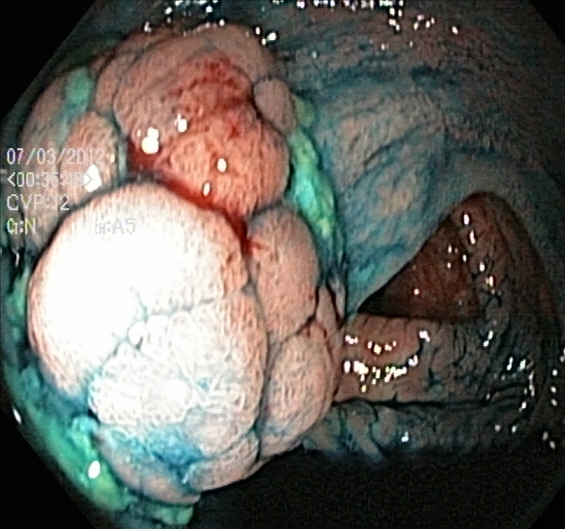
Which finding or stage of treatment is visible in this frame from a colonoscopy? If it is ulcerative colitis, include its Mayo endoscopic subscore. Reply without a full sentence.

dyed and lifted polyp (pre-resection)